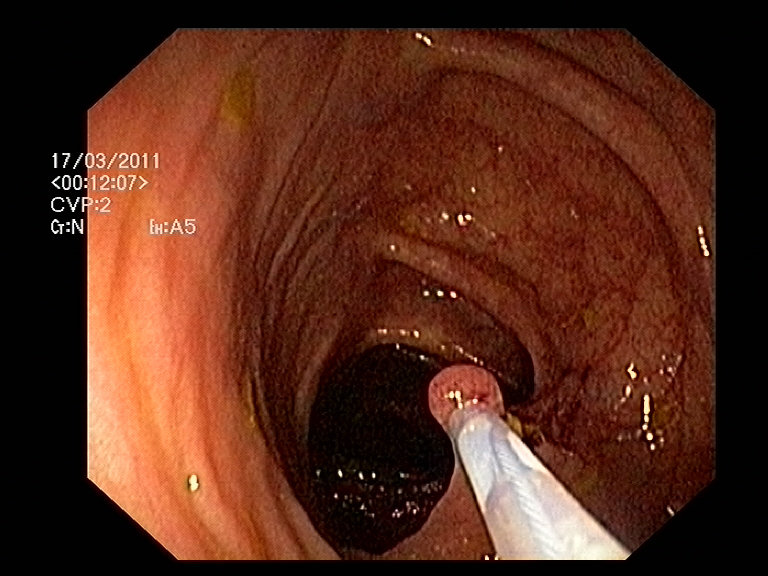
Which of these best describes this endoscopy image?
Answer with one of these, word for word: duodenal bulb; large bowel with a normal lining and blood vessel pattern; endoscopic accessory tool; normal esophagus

endoscopic accessory tool